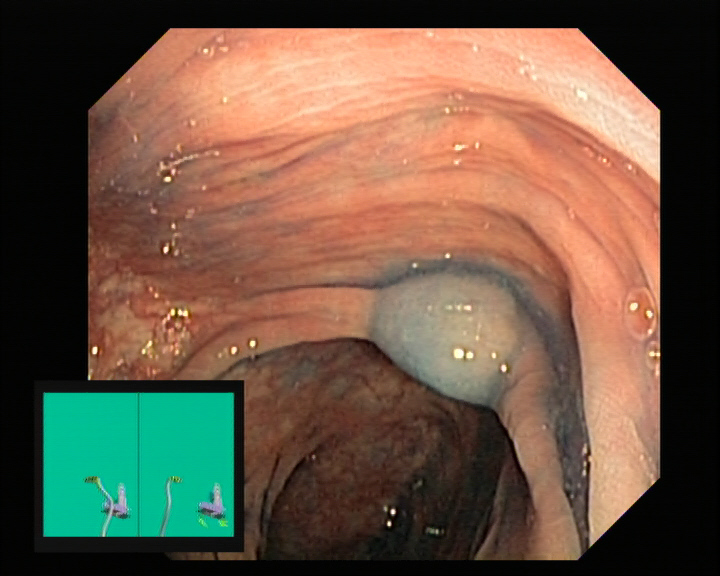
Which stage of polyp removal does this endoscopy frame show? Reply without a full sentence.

dyed and lifted polyp (pre-resection)